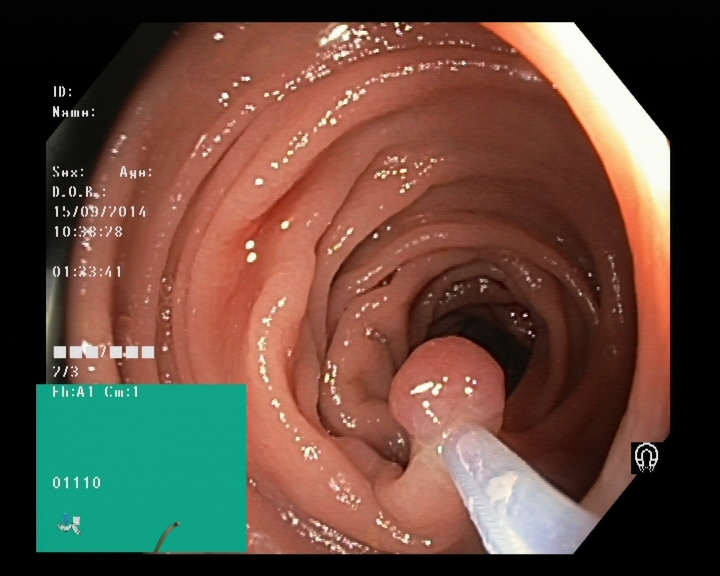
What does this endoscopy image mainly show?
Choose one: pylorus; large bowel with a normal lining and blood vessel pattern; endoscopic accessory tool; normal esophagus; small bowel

endoscopic accessory tool